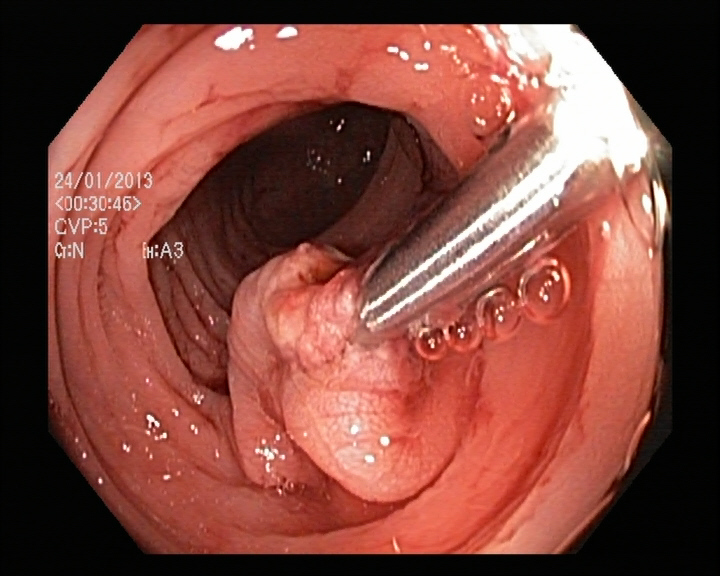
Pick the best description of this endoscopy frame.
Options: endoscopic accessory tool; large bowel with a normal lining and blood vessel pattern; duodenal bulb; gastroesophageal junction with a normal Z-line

endoscopic accessory tool